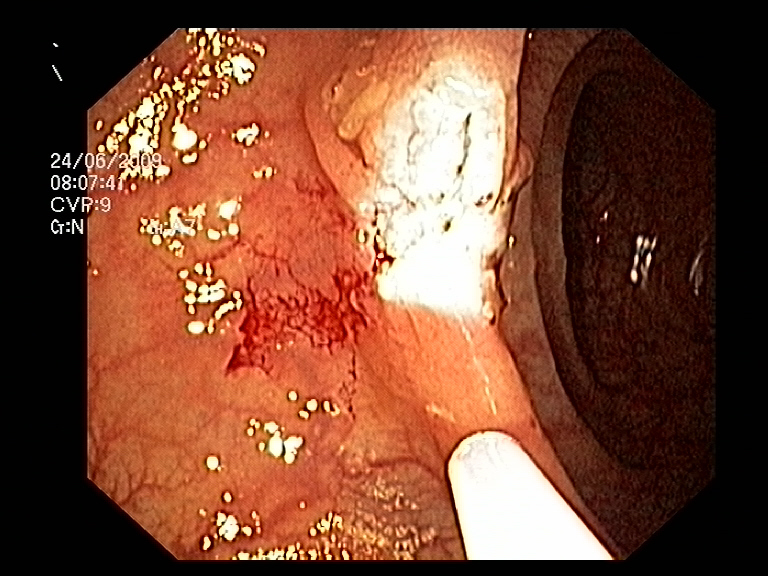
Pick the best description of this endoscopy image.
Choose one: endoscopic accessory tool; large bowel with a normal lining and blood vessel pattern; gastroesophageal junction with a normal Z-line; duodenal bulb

endoscopic accessory tool